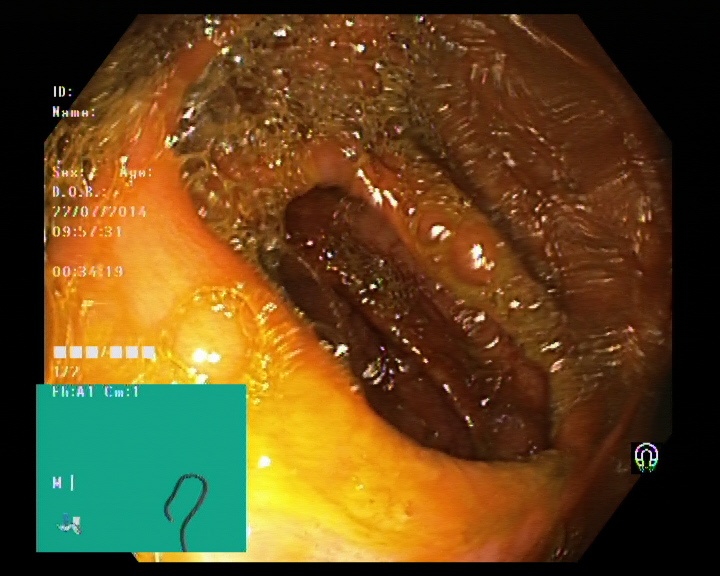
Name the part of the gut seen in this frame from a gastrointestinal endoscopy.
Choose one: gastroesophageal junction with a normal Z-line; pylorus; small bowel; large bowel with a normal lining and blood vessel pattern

large bowel with a normal lining and blood vessel pattern